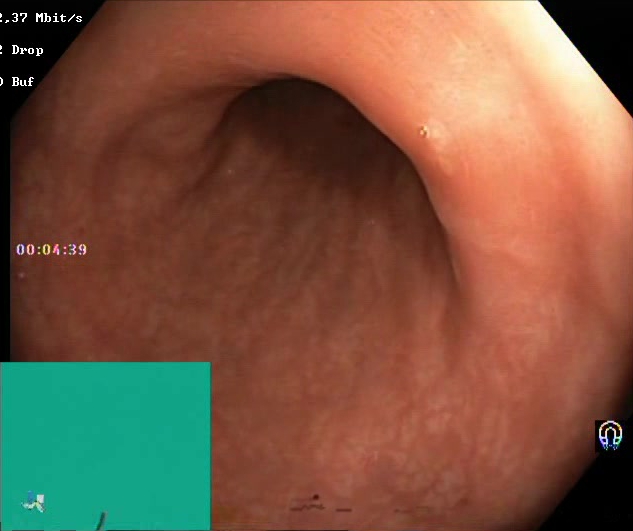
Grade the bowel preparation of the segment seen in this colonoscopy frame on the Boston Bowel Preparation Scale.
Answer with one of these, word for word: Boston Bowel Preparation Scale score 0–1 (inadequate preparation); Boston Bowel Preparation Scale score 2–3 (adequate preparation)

Boston Bowel Preparation Scale score 2–3 (adequate preparation)